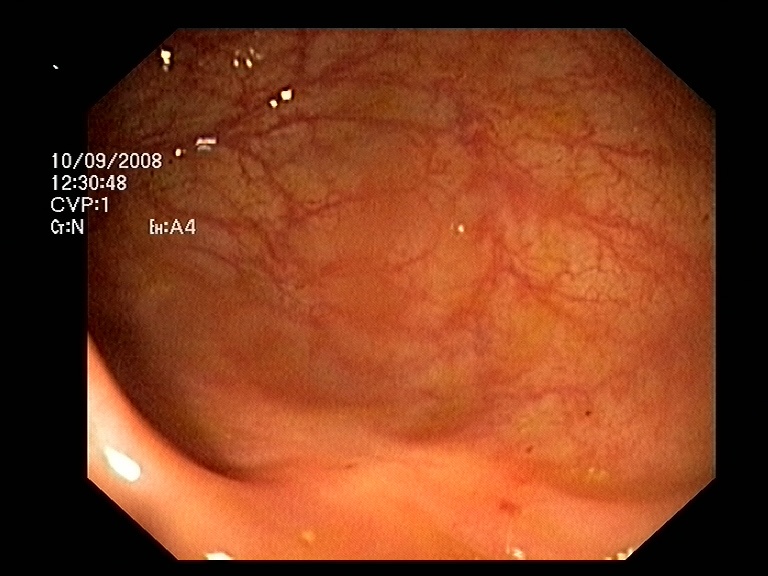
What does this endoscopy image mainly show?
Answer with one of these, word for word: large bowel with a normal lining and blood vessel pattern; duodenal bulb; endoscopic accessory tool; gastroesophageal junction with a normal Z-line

large bowel with a normal lining and blood vessel pattern